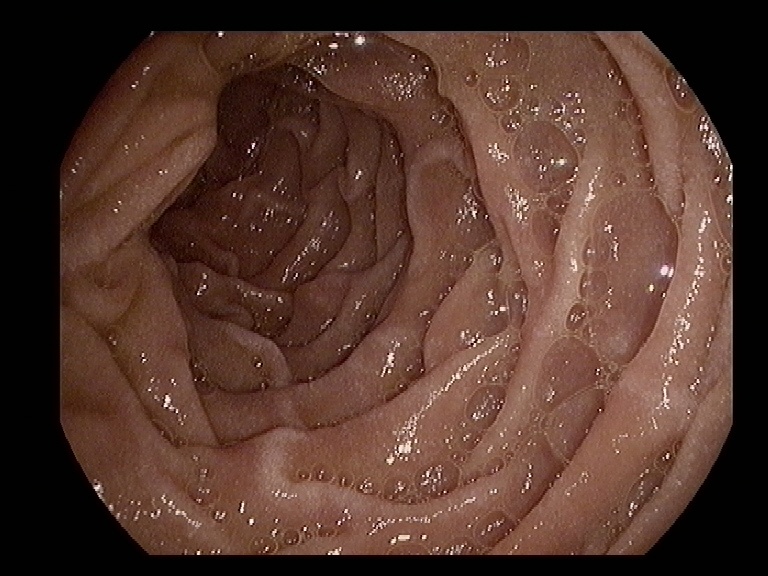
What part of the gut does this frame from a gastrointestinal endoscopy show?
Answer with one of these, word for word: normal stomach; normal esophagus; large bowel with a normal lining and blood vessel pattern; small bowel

small bowel